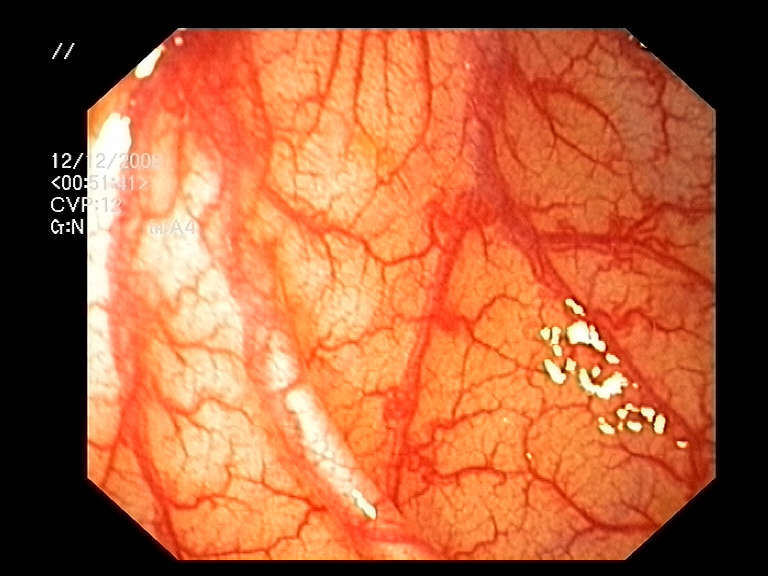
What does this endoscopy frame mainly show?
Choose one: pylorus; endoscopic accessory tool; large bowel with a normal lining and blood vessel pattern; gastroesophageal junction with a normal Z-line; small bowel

large bowel with a normal lining and blood vessel pattern